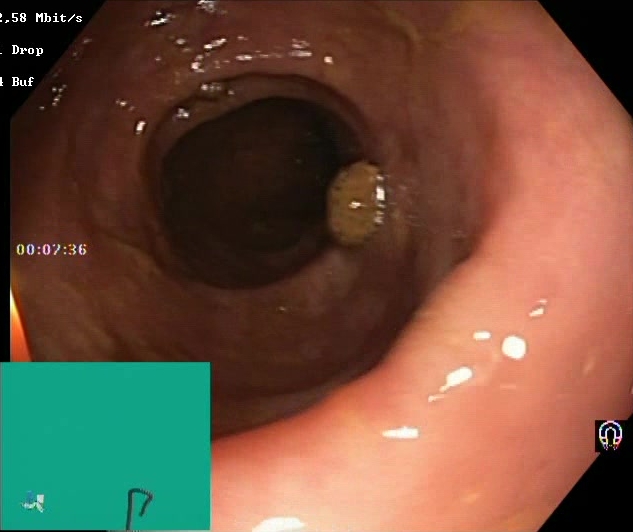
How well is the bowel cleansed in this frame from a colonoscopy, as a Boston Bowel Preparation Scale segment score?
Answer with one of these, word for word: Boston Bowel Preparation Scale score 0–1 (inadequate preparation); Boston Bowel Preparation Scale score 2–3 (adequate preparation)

Boston Bowel Preparation Scale score 2–3 (adequate preparation)